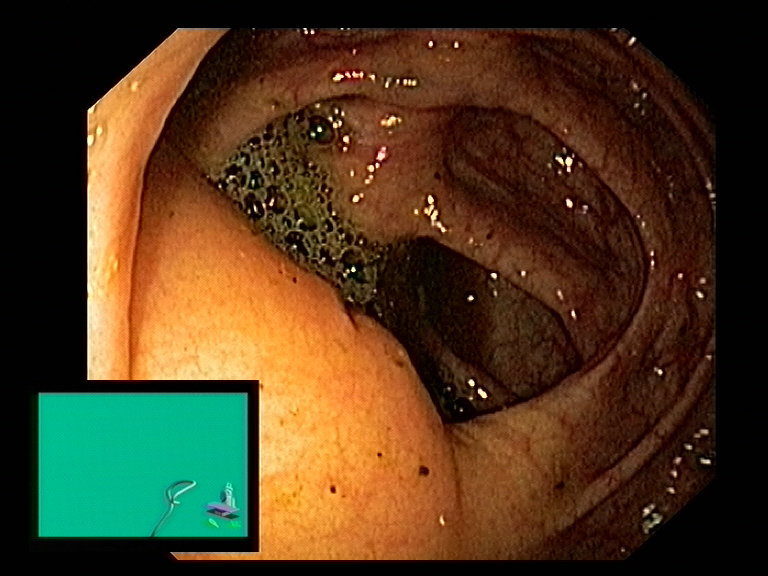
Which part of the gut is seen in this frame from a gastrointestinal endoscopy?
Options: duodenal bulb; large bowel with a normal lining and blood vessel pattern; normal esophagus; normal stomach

large bowel with a normal lining and blood vessel pattern